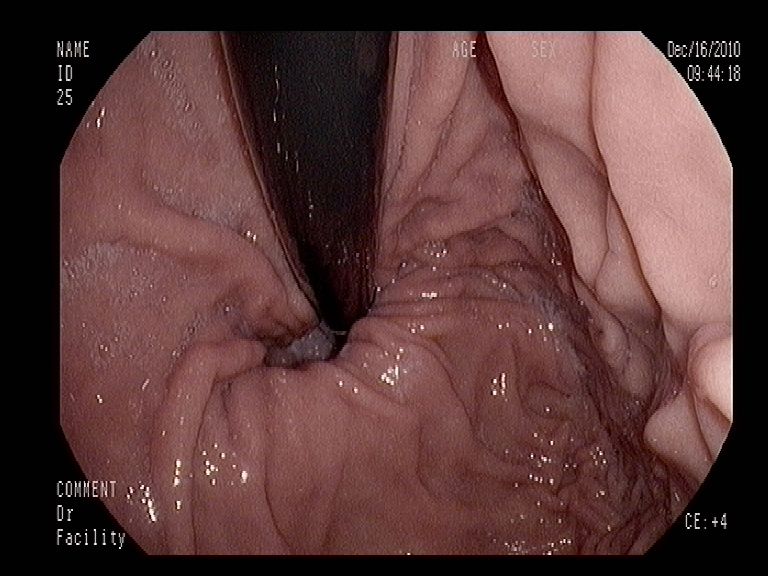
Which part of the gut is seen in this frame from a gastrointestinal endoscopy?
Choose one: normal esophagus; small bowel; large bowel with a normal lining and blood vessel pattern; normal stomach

normal stomach